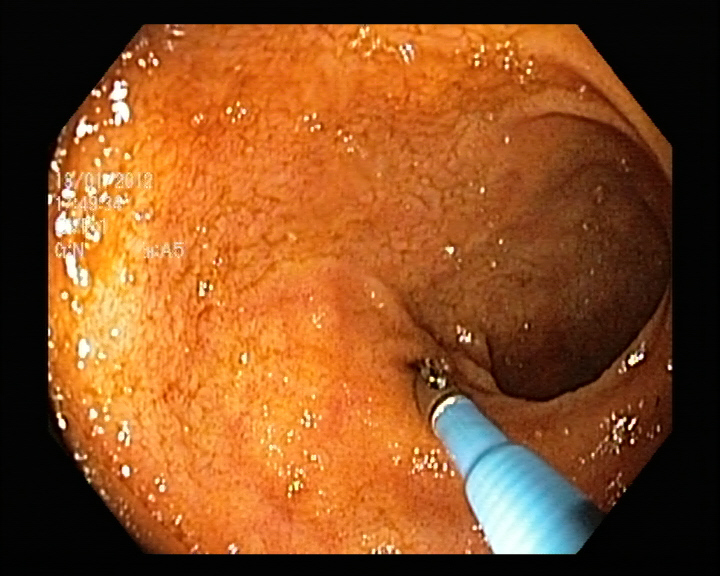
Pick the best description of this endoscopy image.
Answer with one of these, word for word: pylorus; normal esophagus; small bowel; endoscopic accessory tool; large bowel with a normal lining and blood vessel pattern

endoscopic accessory tool